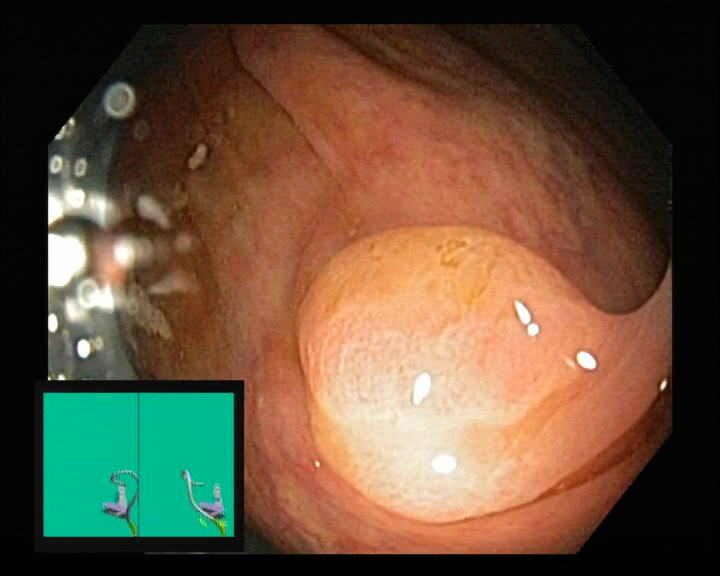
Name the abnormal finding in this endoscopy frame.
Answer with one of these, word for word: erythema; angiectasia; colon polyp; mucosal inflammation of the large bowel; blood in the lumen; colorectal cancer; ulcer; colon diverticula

colon polyp